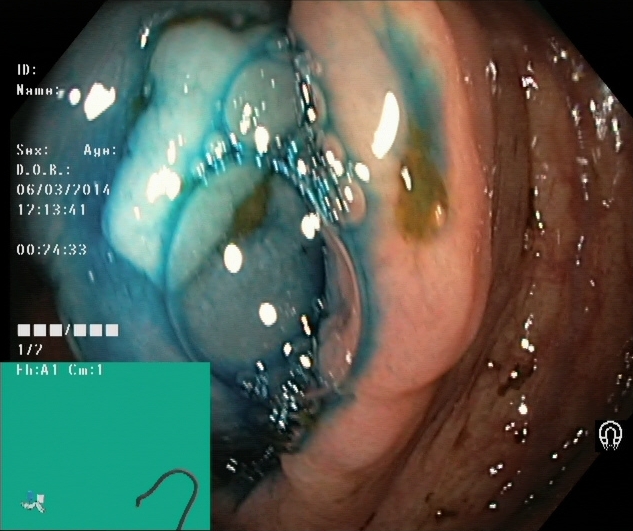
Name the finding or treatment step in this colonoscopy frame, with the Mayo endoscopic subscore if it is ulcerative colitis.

dyed and lifted polyp (pre-resection)